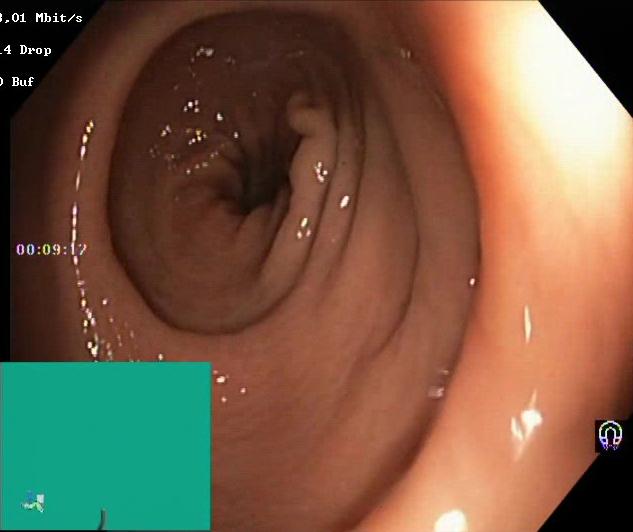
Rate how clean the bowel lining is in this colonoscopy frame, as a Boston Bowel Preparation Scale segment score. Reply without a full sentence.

Boston Bowel Preparation Scale score 2–3 (adequate preparation)